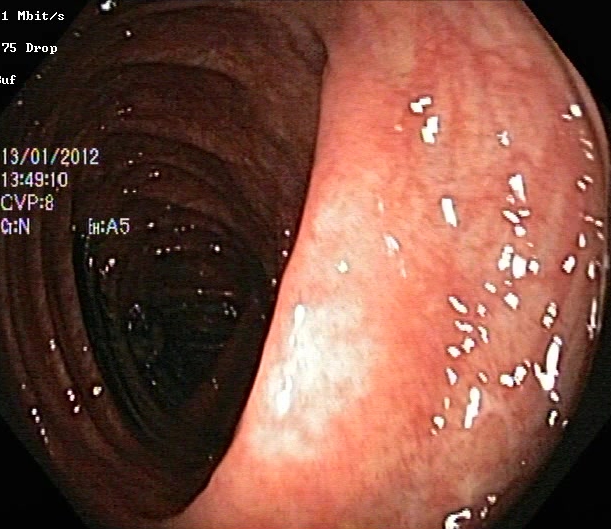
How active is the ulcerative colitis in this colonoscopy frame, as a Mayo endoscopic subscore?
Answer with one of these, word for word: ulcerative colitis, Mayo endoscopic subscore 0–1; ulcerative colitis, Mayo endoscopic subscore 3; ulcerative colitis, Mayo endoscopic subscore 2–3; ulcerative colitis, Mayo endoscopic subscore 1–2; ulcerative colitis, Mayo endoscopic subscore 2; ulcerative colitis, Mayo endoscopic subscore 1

ulcerative colitis, Mayo endoscopic subscore 0–1